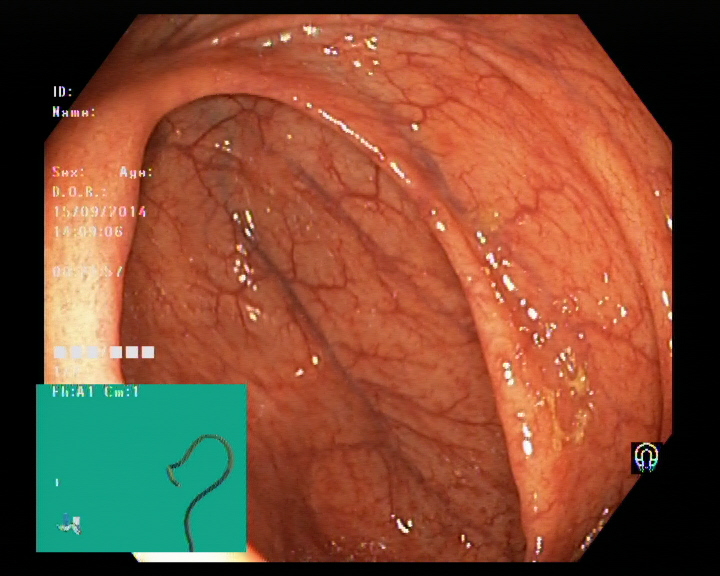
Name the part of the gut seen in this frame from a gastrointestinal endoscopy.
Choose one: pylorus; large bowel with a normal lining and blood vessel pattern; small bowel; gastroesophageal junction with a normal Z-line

large bowel with a normal lining and blood vessel pattern